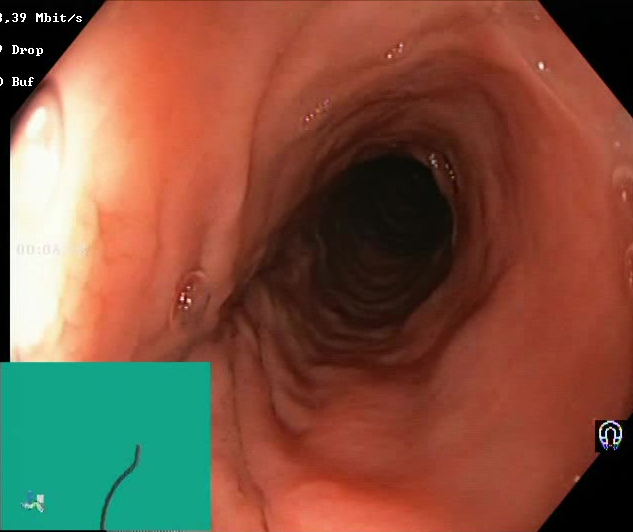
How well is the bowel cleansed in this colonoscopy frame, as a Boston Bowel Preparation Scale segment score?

Boston Bowel Preparation Scale score 2–3 (adequate preparation)